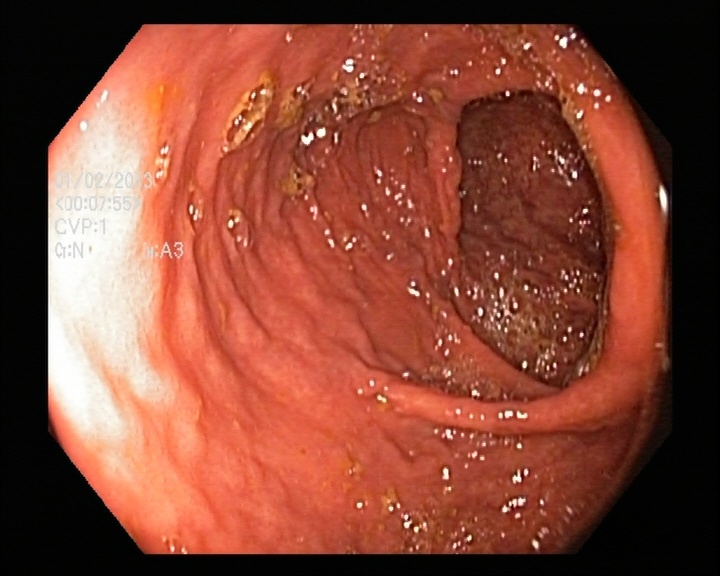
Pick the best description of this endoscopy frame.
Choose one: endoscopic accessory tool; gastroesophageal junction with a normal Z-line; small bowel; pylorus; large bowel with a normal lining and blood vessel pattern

large bowel with a normal lining and blood vessel pattern